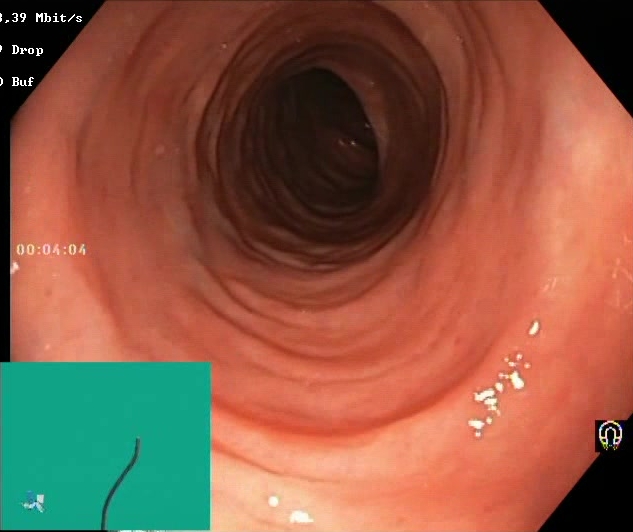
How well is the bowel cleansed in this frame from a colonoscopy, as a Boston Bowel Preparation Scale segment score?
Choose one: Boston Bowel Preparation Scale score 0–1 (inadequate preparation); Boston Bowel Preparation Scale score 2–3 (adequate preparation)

Boston Bowel Preparation Scale score 2–3 (adequate preparation)